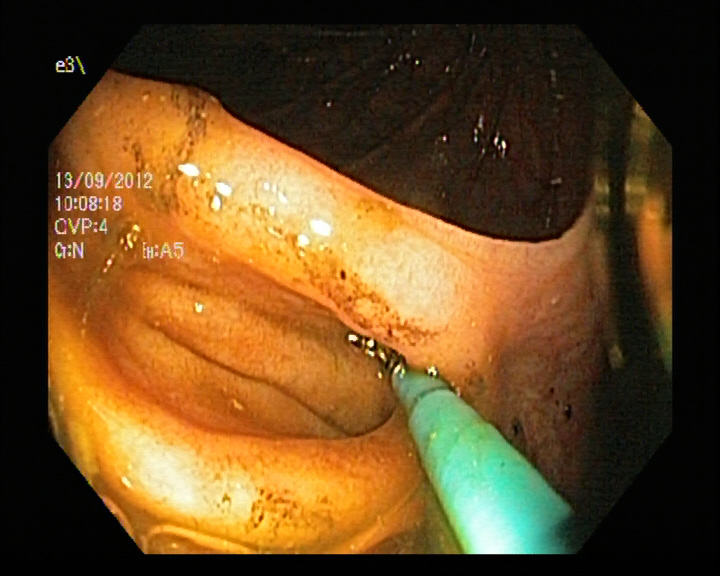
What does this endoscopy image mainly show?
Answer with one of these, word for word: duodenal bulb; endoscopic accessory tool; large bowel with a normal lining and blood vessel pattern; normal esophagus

endoscopic accessory tool